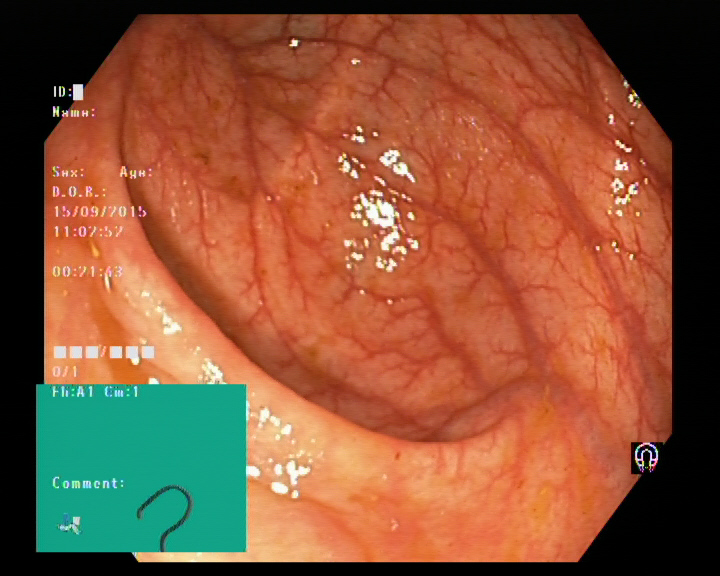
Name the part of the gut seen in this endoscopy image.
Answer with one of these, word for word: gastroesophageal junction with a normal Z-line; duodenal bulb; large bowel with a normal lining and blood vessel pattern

large bowel with a normal lining and blood vessel pattern